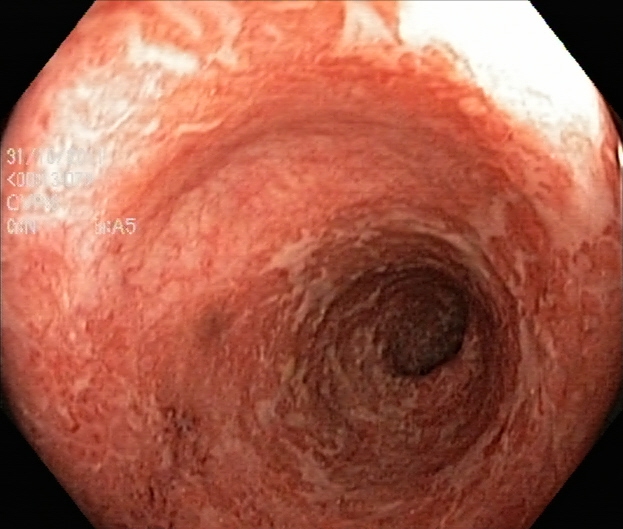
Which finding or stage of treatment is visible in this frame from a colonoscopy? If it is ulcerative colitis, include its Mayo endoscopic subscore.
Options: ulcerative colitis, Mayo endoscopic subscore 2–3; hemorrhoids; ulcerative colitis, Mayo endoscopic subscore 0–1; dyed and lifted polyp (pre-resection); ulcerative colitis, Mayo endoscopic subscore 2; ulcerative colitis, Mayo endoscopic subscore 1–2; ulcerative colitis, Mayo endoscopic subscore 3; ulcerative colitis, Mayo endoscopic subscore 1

ulcerative colitis, Mayo endoscopic subscore 2